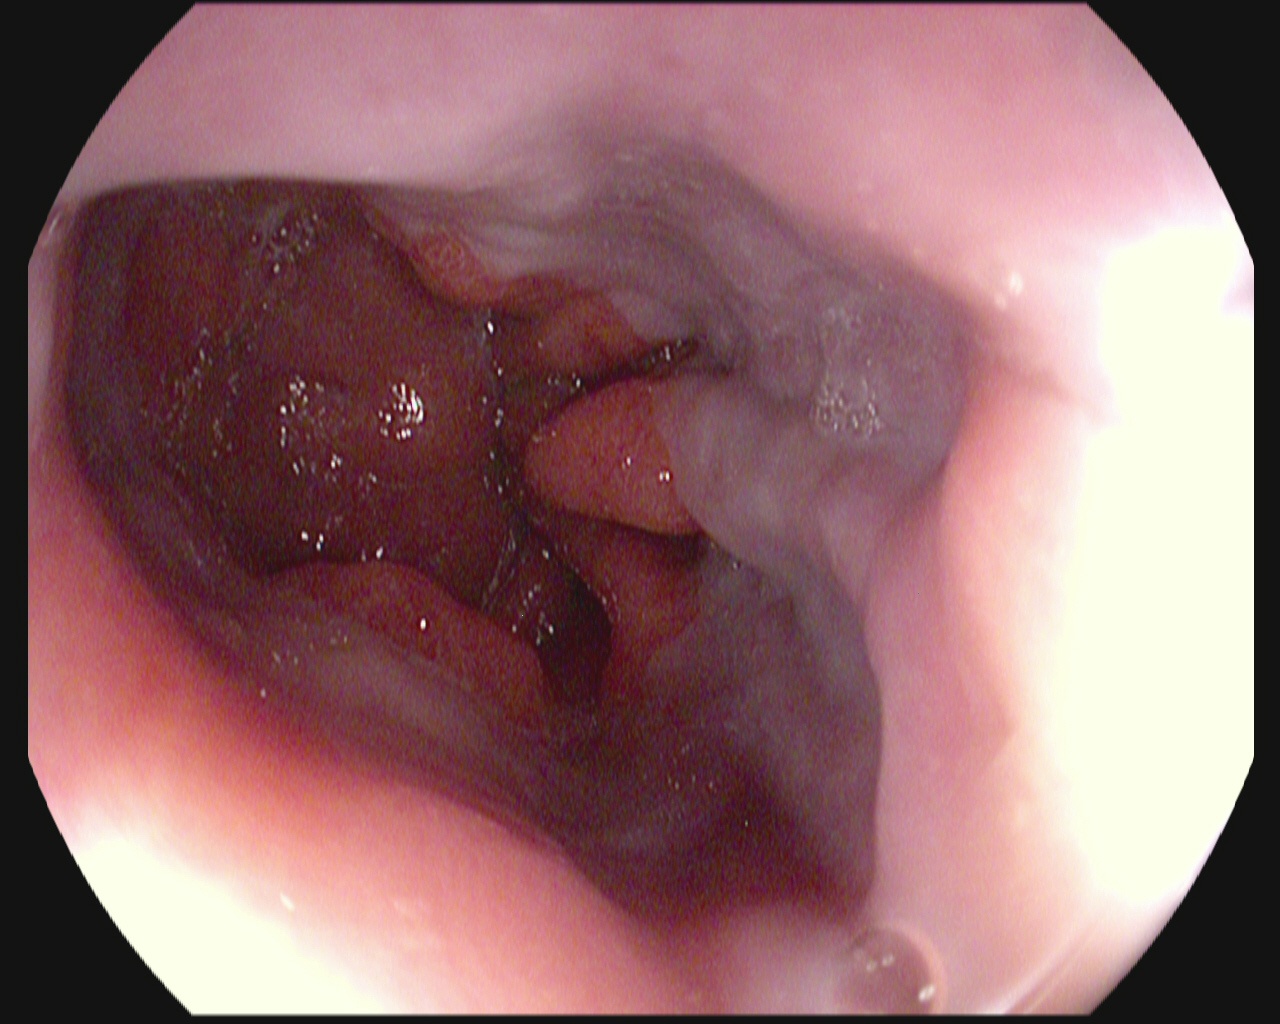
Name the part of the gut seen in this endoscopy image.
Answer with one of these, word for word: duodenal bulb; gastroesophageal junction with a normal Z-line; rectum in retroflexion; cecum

gastroesophageal junction with a normal Z-line